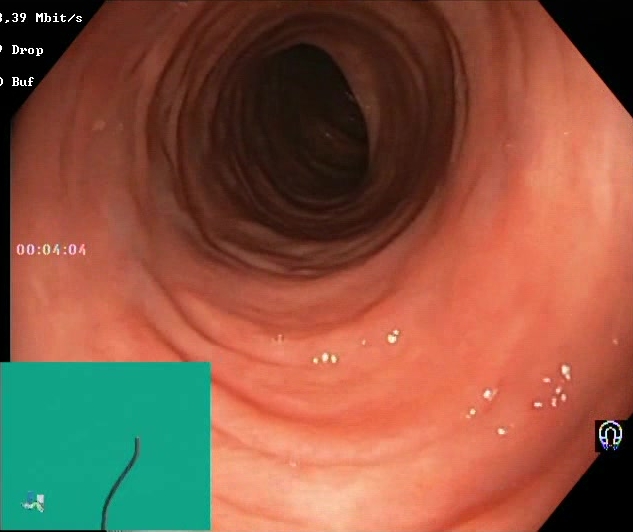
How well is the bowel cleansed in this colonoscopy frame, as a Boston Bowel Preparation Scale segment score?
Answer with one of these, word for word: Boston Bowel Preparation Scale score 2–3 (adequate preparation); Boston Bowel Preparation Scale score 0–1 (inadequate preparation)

Boston Bowel Preparation Scale score 2–3 (adequate preparation)